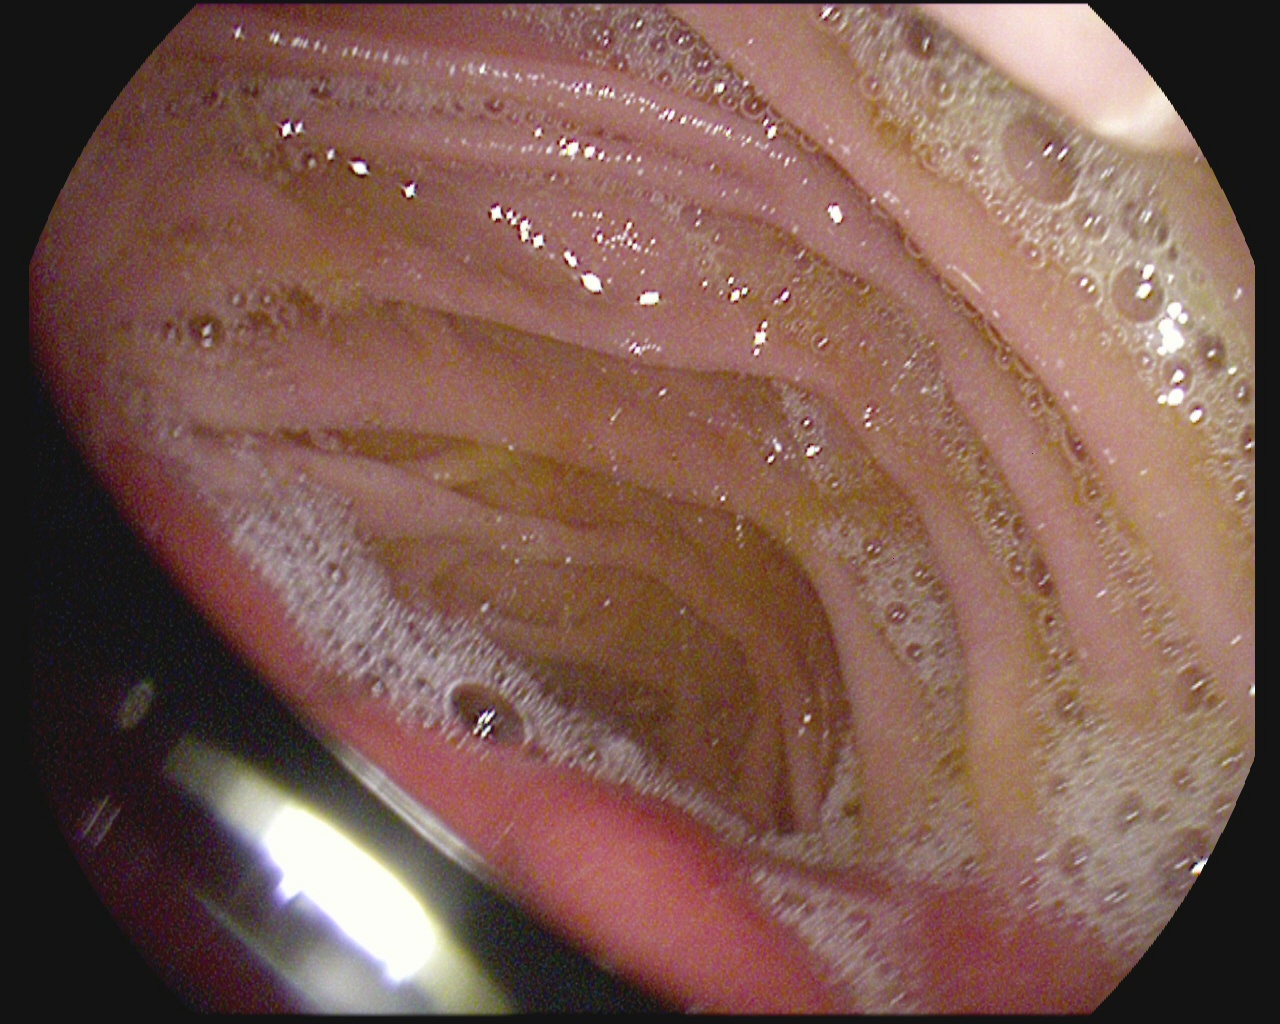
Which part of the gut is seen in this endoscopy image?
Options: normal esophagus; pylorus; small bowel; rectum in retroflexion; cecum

small bowel